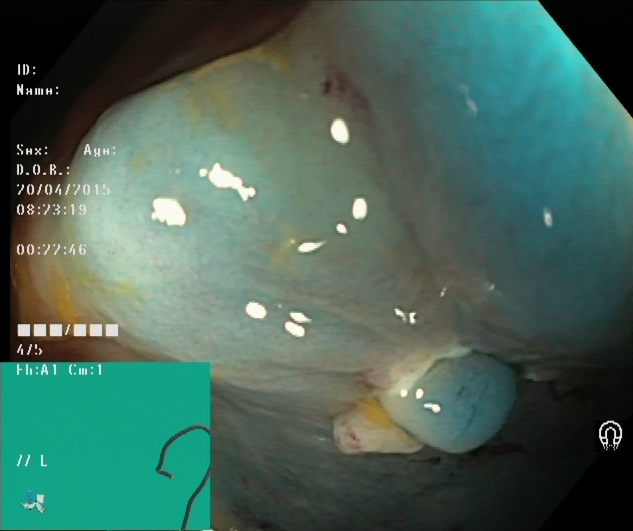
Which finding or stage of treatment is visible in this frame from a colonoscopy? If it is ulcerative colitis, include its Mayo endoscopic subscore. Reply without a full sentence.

dyed and lifted polyp (pre-resection)